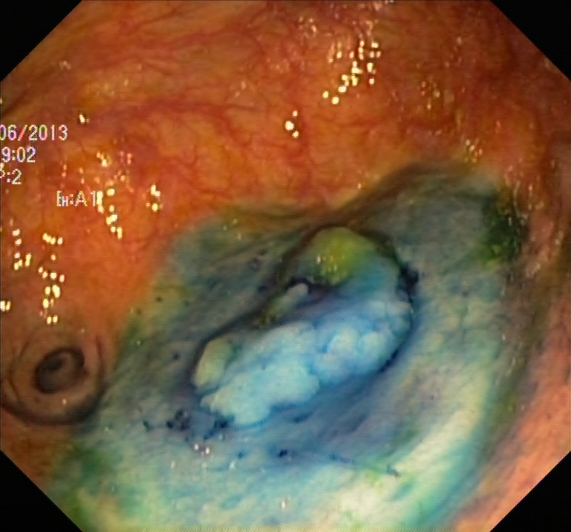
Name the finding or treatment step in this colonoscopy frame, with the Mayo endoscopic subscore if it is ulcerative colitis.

dyed and lifted polyp (pre-resection)